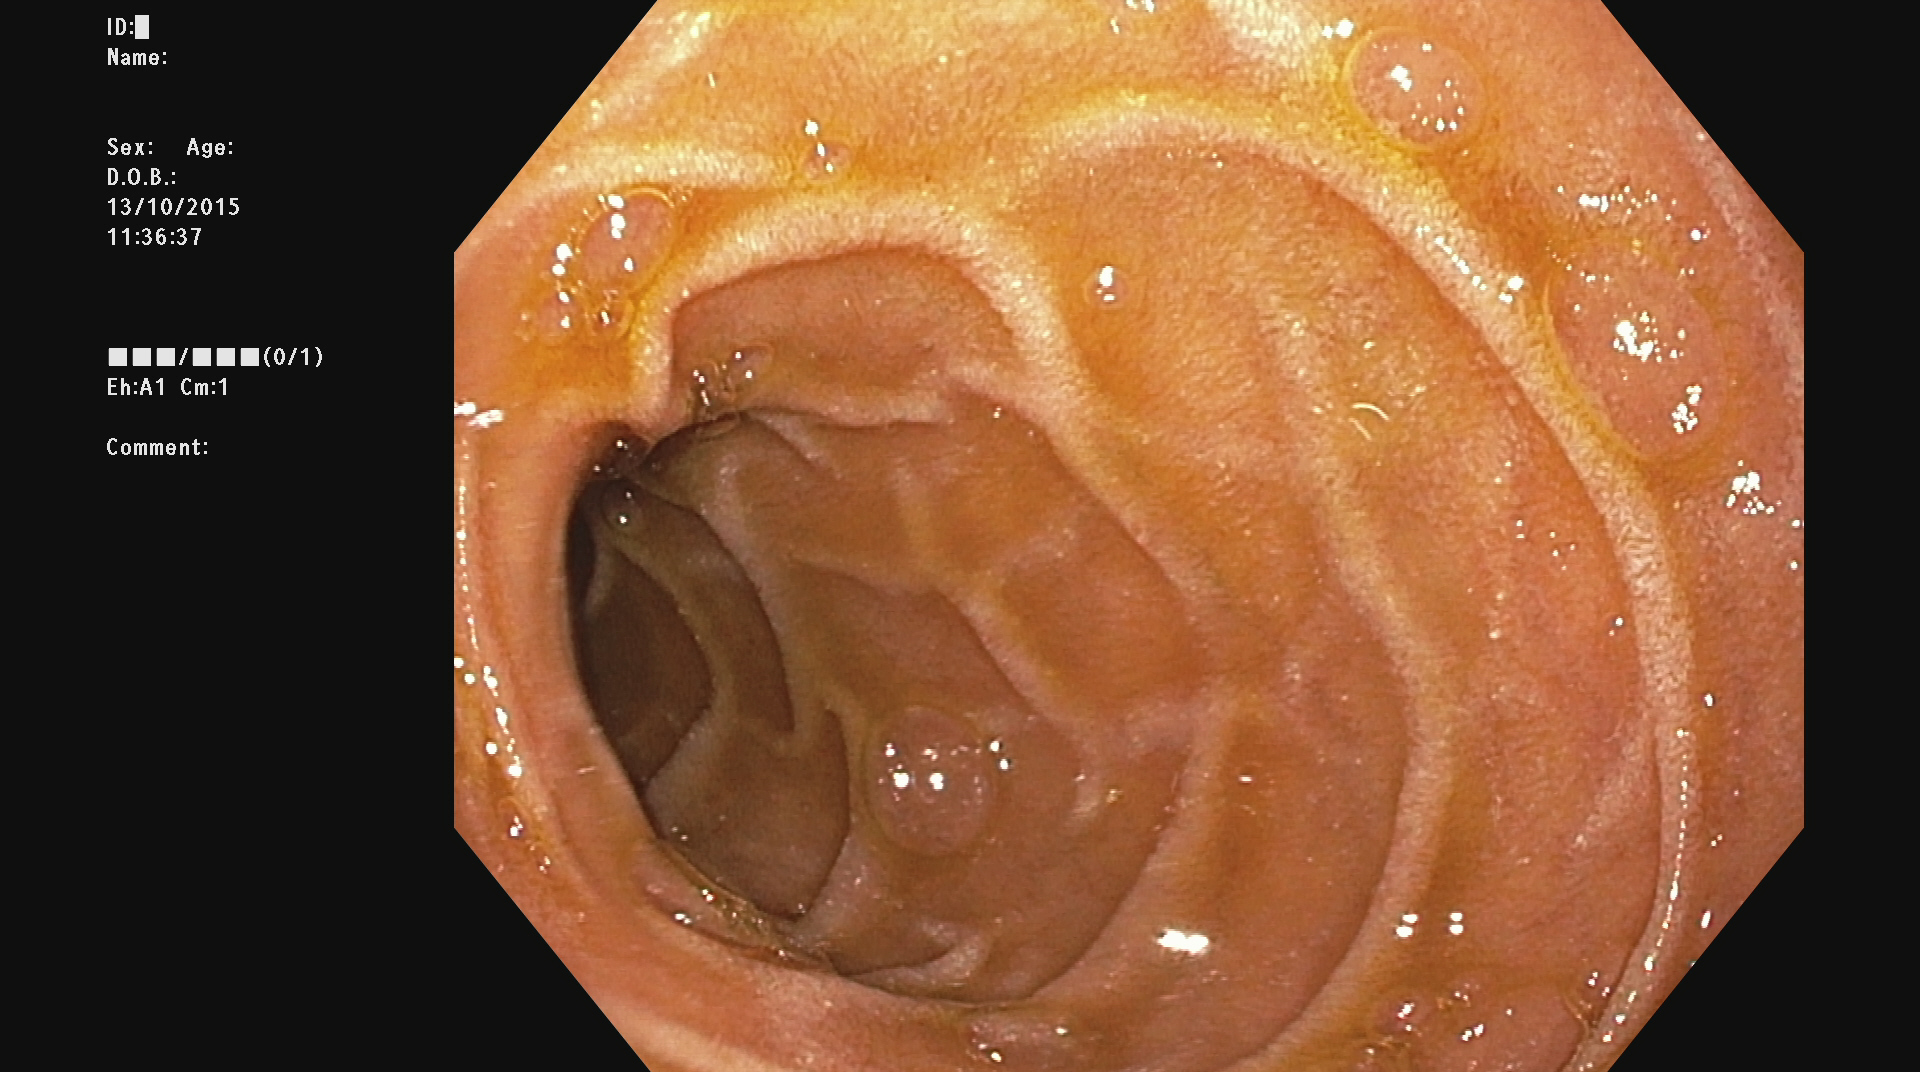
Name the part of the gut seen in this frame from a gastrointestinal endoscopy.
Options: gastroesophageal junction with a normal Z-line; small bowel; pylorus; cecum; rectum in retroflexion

small bowel